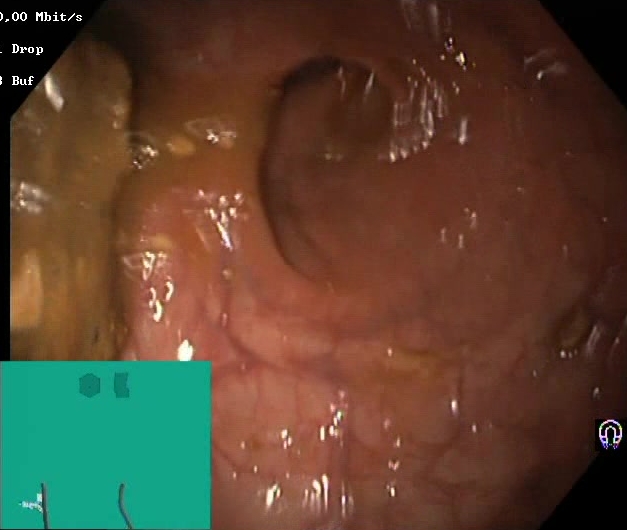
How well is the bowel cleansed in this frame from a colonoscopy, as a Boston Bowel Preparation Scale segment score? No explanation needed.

Boston Bowel Preparation Scale score 0–1 (inadequate preparation)